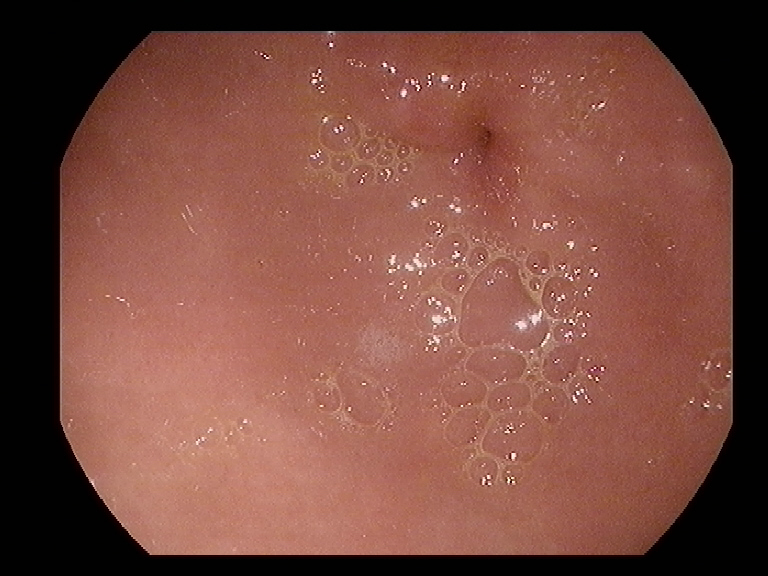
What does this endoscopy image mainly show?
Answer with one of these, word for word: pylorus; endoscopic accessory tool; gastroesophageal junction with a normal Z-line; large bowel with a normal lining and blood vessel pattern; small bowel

pylorus